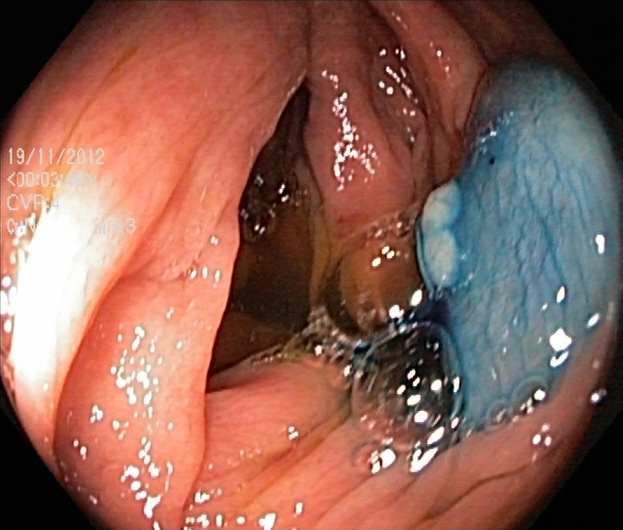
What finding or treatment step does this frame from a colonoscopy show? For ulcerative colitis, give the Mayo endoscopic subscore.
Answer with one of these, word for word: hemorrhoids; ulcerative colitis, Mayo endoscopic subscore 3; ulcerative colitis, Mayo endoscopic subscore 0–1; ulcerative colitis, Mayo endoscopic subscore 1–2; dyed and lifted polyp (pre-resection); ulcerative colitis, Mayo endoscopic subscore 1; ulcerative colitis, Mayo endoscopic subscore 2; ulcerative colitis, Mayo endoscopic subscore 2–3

dyed and lifted polyp (pre-resection)